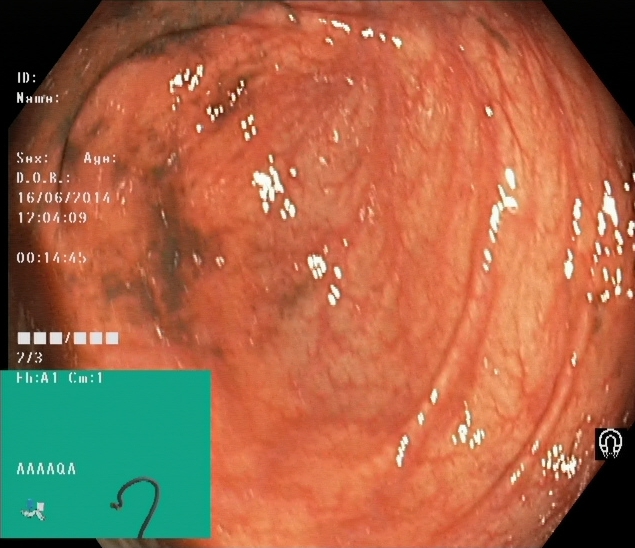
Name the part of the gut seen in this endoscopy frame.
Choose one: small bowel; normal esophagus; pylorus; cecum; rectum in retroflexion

cecum